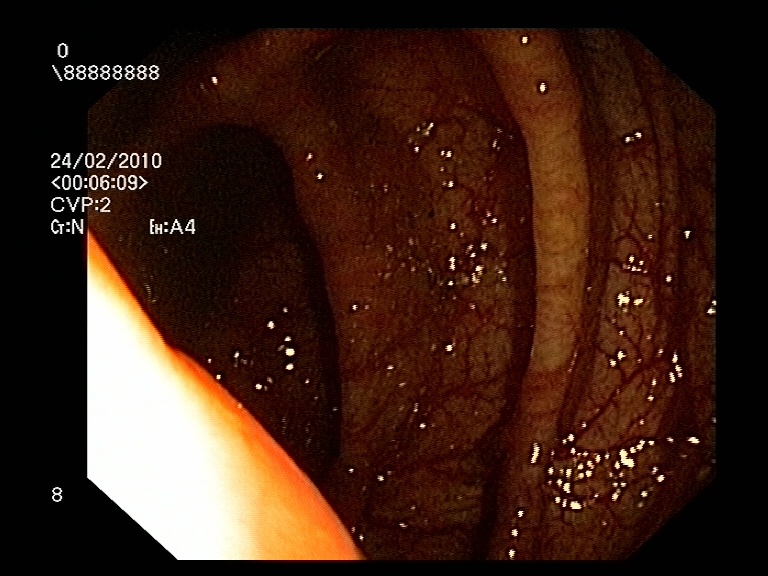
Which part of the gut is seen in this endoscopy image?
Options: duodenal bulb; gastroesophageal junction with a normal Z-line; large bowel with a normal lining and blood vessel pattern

large bowel with a normal lining and blood vessel pattern